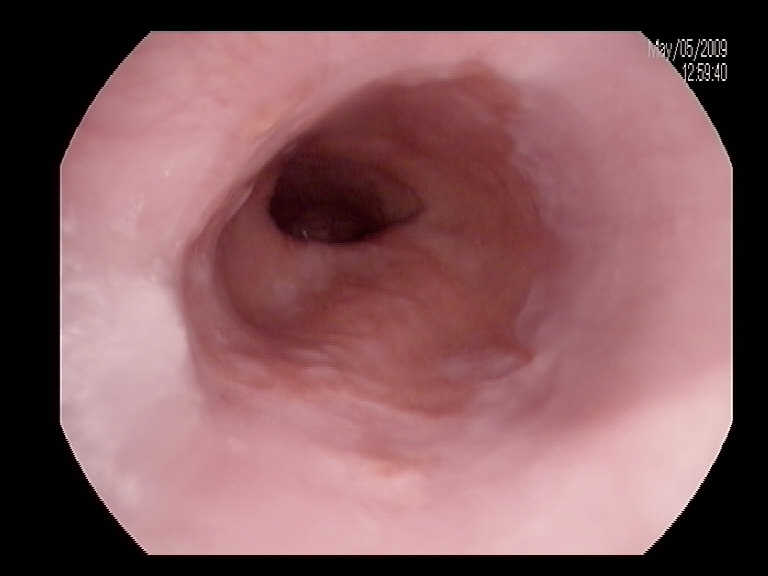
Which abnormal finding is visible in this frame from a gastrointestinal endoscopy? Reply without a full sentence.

Barrett's esophagus